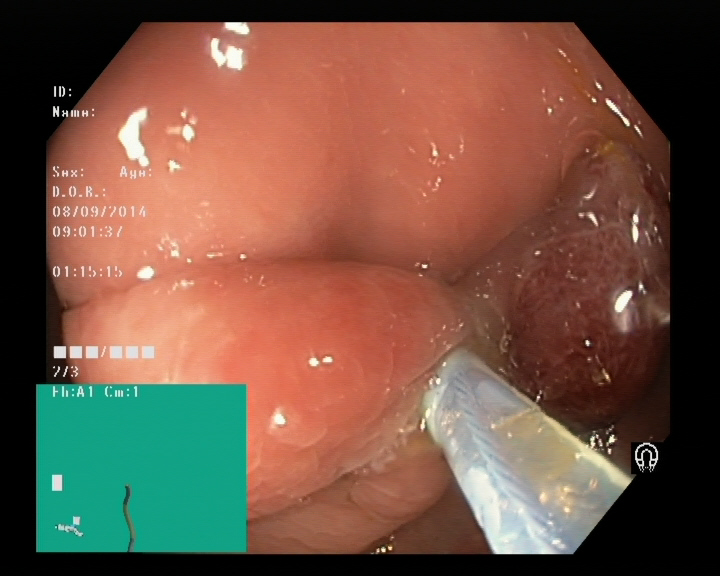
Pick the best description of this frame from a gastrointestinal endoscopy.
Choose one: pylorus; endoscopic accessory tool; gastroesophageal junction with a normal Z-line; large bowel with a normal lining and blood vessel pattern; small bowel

endoscopic accessory tool